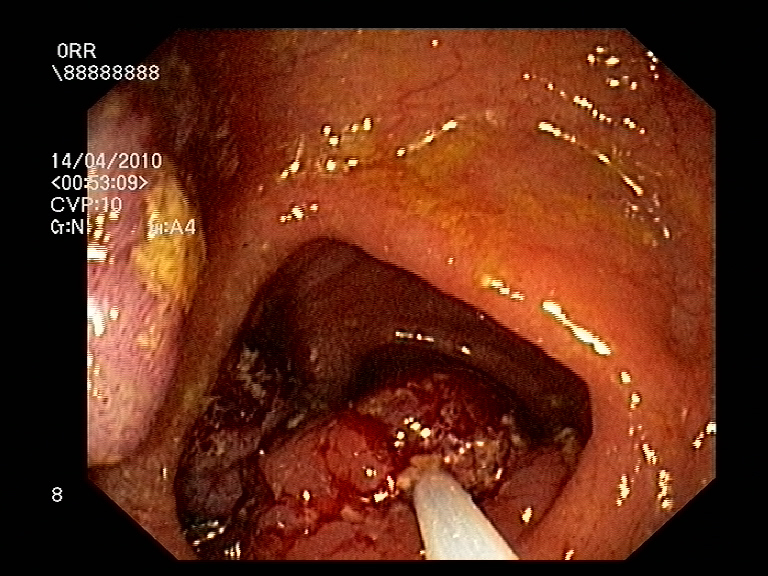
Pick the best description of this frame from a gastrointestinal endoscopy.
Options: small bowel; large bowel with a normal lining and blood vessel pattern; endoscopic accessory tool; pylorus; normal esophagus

endoscopic accessory tool